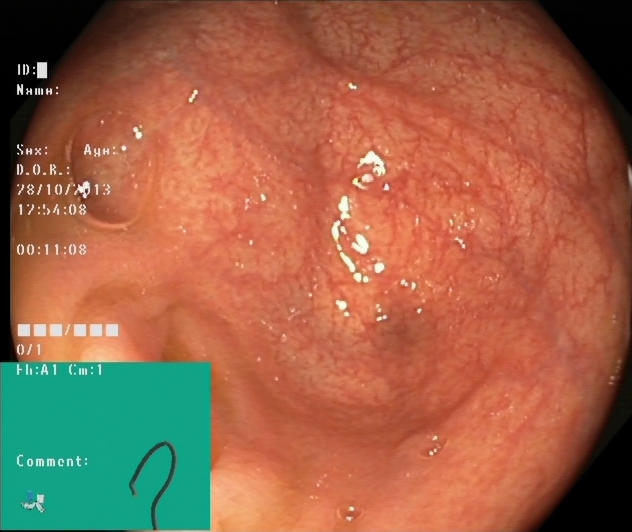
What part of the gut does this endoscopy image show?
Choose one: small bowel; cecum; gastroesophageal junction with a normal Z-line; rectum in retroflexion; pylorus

cecum